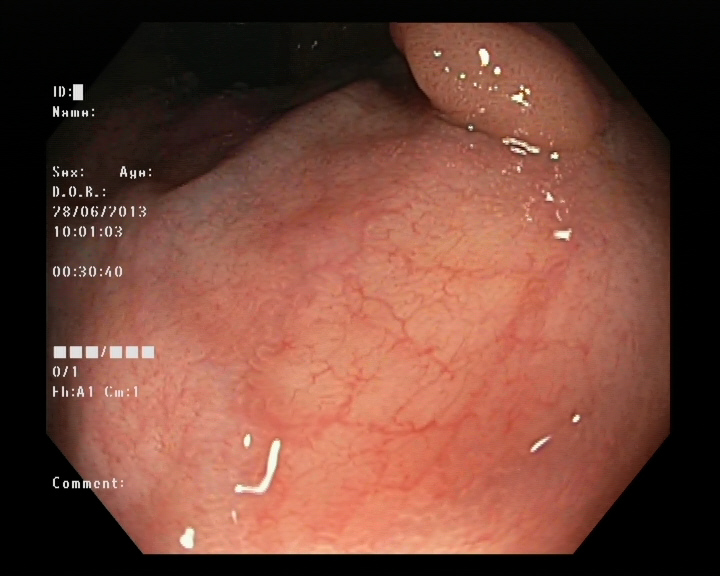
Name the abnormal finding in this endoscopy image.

colon polyp